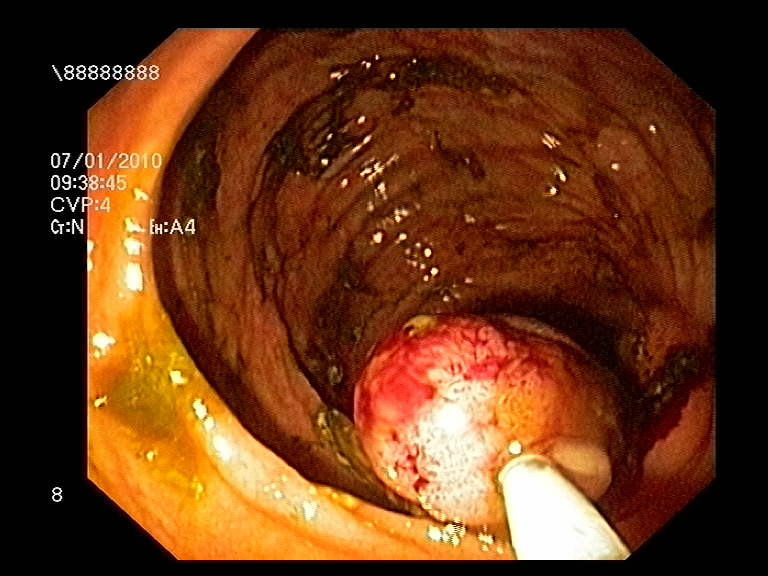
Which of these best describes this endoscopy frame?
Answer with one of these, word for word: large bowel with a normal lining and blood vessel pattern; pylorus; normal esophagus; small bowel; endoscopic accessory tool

endoscopic accessory tool